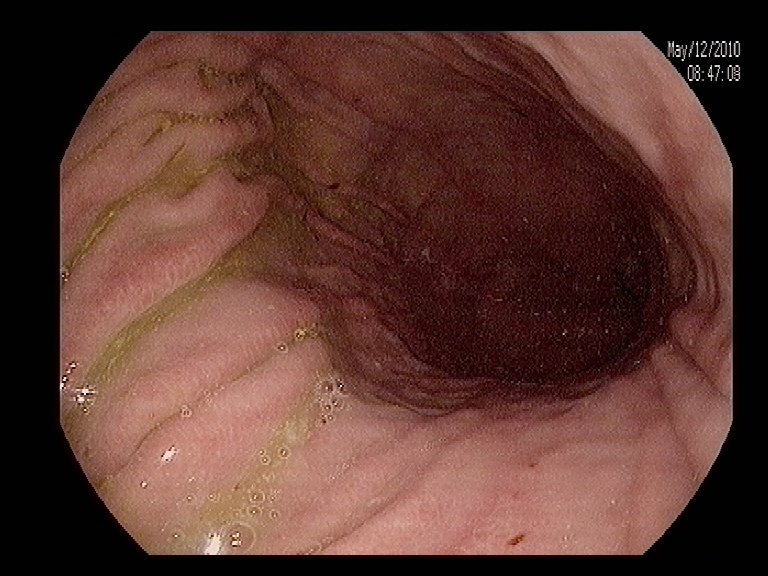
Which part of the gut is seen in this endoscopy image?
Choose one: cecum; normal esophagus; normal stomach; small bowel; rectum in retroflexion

normal stomach